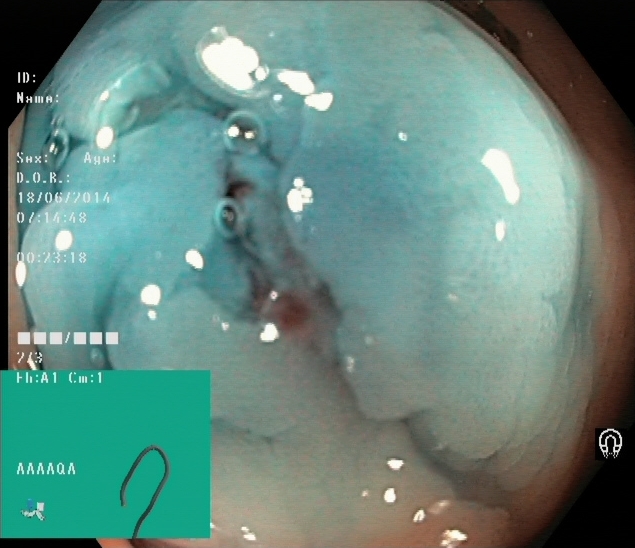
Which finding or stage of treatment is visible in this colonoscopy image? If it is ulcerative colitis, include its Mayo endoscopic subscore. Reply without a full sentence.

dyed and lifted polyp (pre-resection)